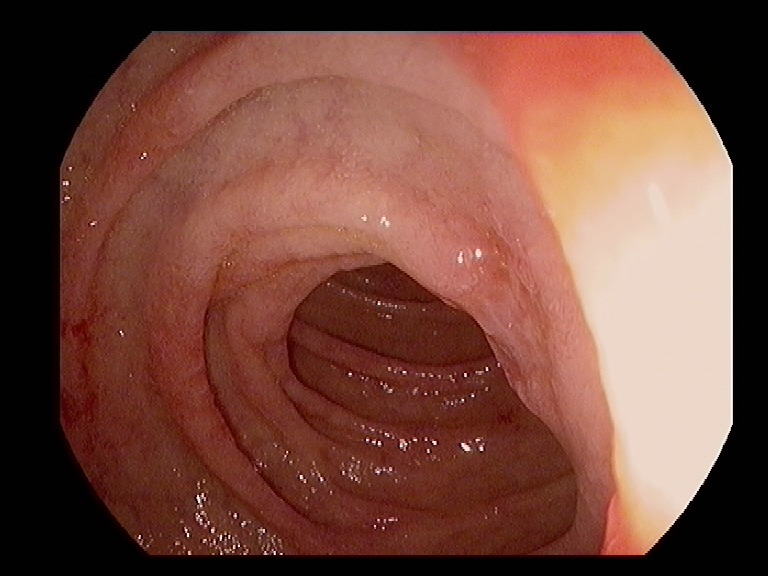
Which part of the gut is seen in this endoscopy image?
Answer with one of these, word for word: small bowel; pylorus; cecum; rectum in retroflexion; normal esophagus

small bowel